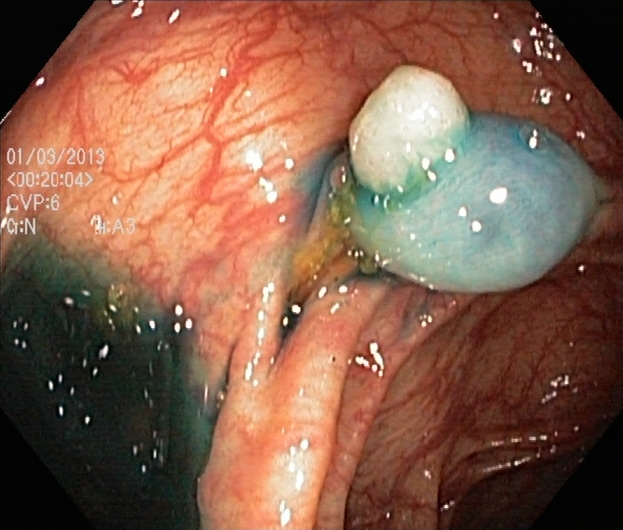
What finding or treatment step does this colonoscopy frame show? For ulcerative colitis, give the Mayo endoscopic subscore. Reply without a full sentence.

dyed and lifted polyp (pre-resection)